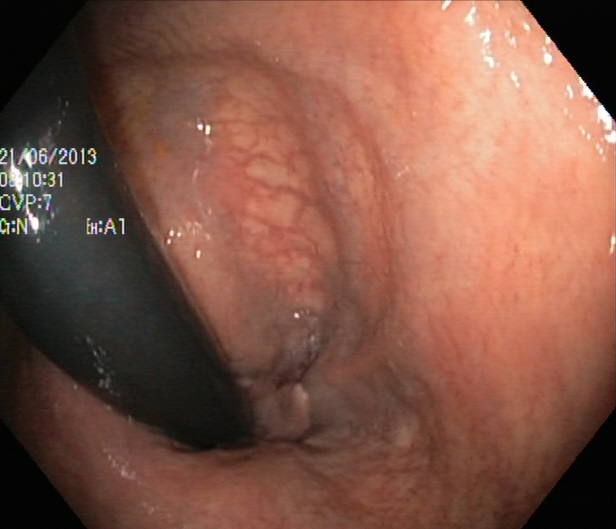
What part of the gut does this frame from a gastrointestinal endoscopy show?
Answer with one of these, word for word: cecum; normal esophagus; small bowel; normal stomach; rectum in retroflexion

rectum in retroflexion